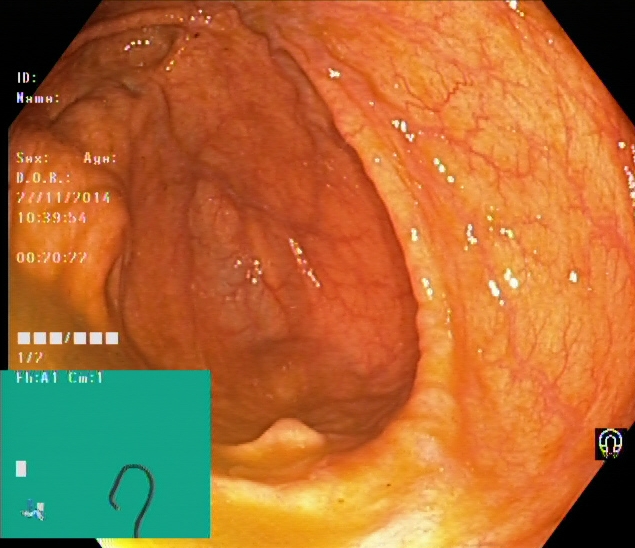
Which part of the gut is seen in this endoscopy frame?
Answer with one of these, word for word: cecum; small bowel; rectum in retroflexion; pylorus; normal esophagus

cecum